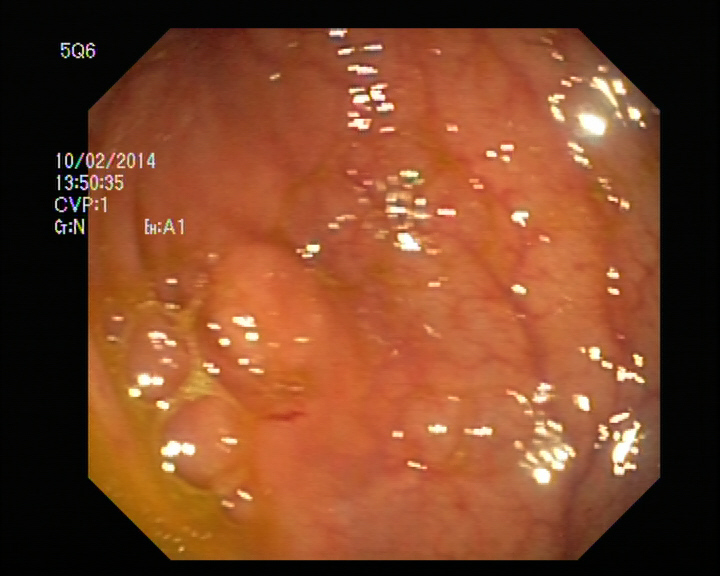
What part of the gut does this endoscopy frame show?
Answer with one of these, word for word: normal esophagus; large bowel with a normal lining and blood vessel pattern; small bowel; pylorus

large bowel with a normal lining and blood vessel pattern